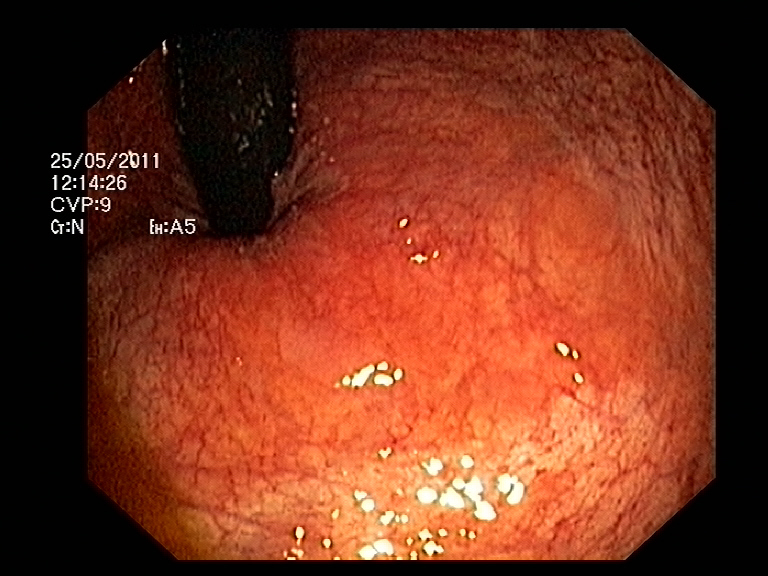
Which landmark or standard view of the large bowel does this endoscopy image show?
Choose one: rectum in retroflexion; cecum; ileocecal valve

rectum in retroflexion